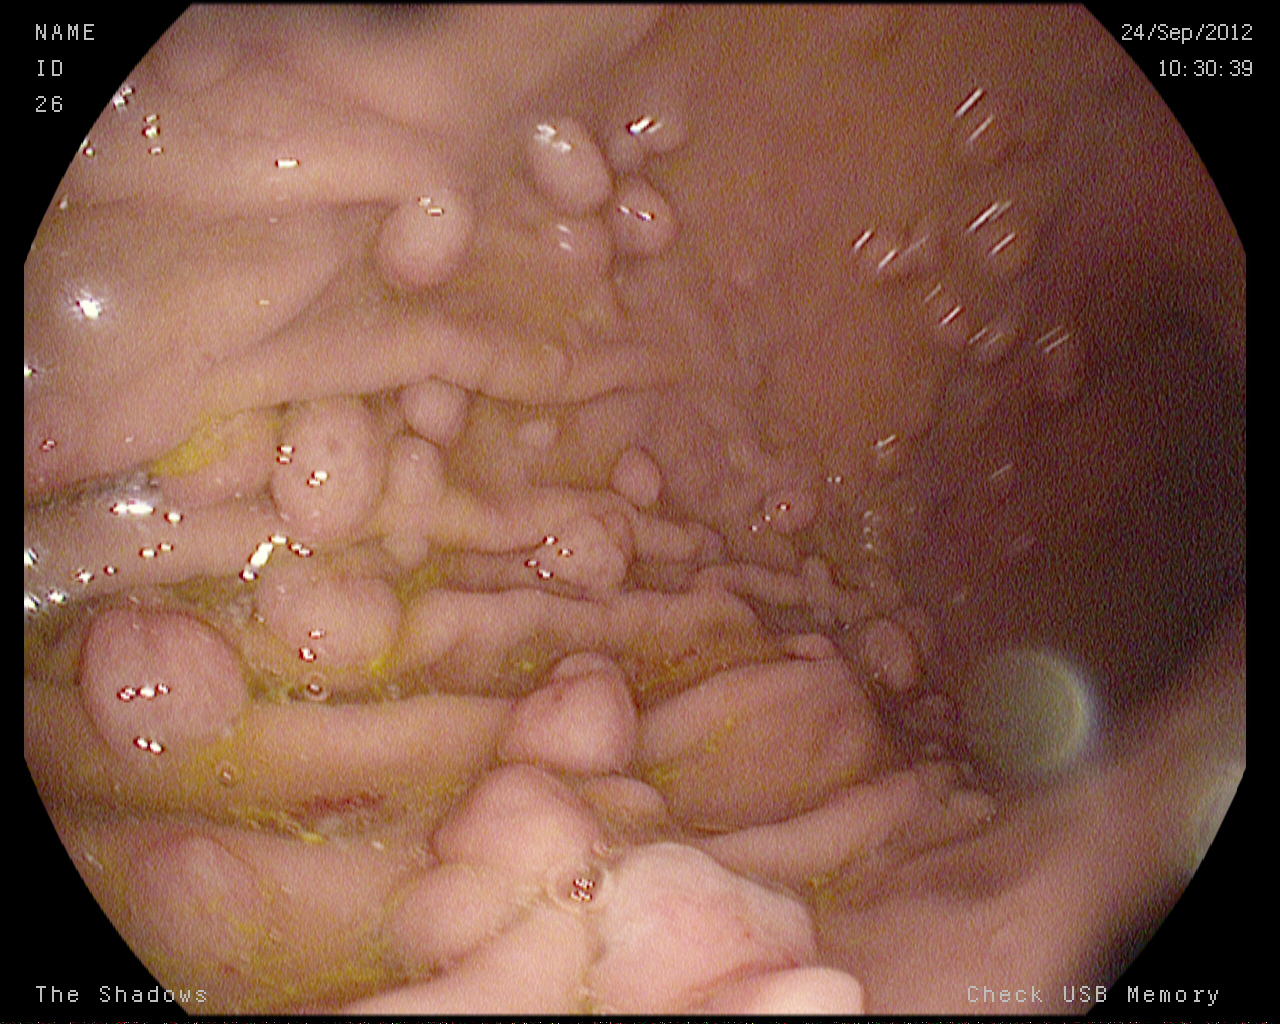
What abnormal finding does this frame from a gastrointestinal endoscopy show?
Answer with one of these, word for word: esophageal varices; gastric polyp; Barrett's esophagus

gastric polyp